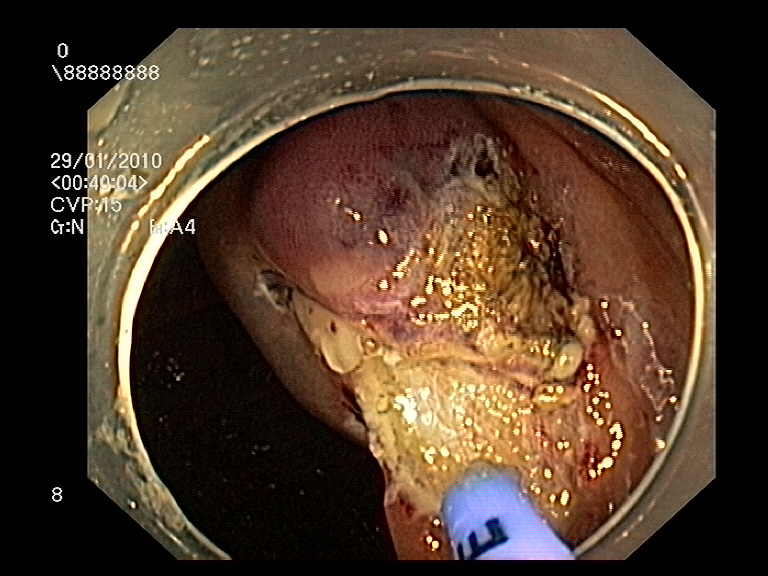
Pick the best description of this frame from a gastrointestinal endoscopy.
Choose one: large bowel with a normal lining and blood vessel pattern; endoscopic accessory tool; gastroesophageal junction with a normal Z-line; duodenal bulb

endoscopic accessory tool